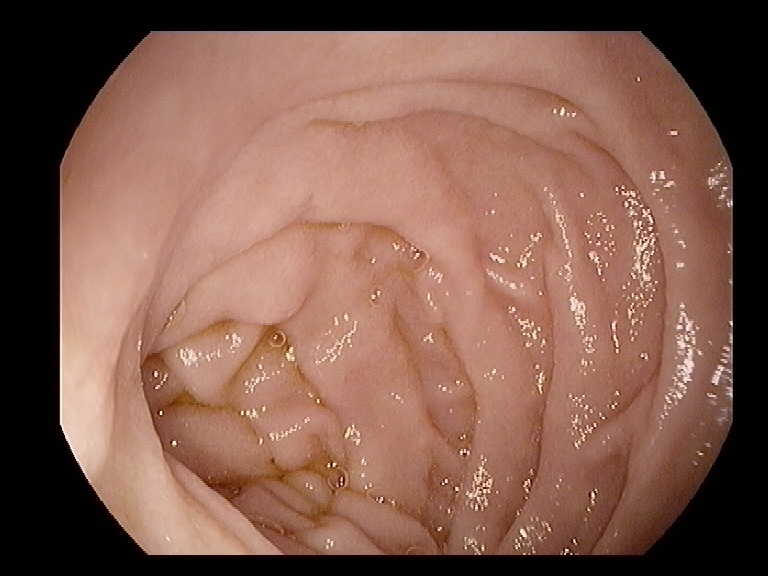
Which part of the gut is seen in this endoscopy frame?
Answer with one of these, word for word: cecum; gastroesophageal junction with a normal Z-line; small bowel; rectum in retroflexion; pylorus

small bowel